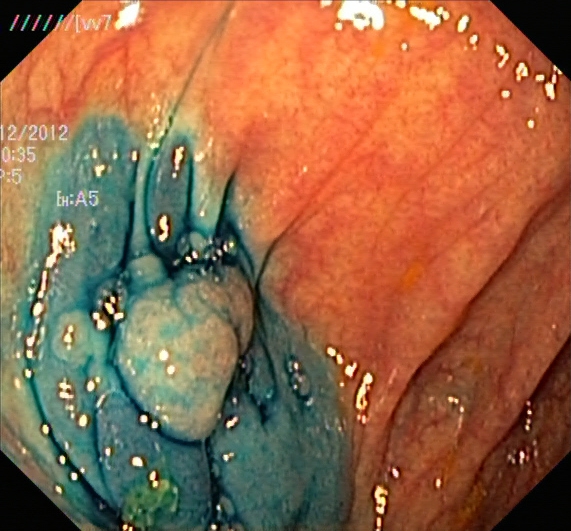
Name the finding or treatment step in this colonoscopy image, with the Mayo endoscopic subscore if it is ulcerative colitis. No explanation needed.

dyed and lifted polyp (pre-resection)